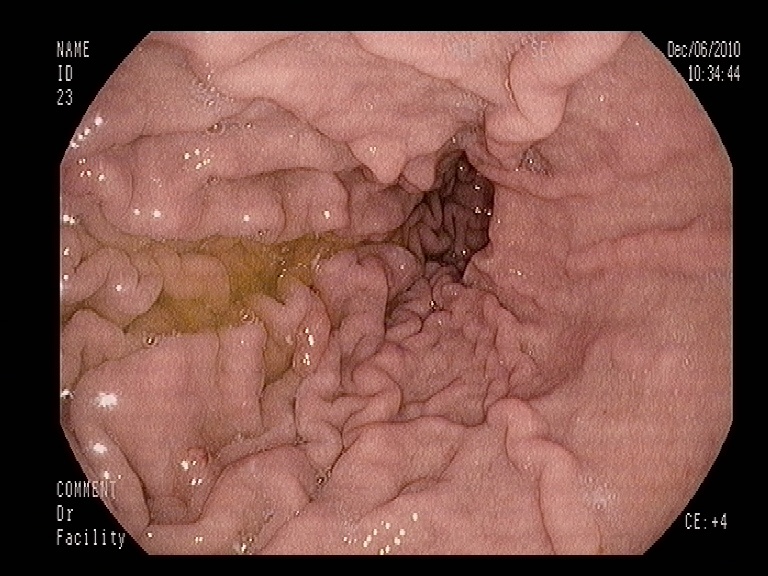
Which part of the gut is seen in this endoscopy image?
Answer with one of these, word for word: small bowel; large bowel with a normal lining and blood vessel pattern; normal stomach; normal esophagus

normal stomach